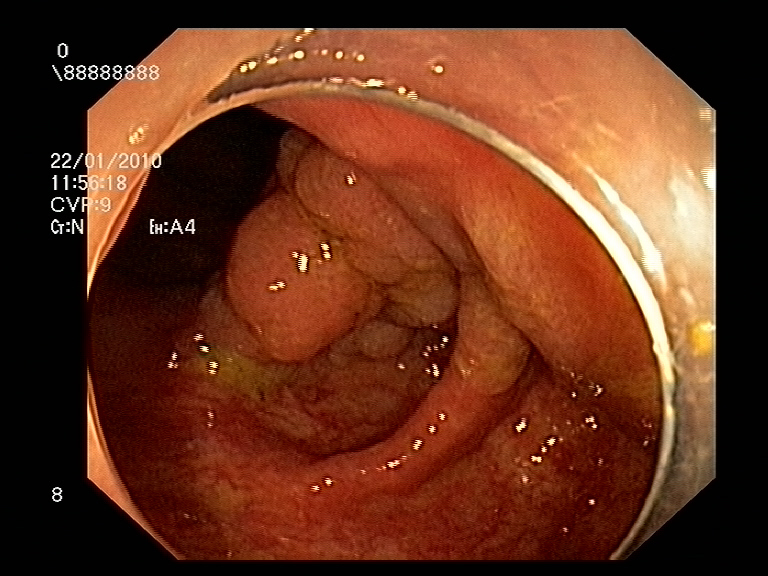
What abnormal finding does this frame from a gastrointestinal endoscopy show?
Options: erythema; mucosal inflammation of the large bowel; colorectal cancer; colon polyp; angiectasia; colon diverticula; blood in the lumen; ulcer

colon polyp